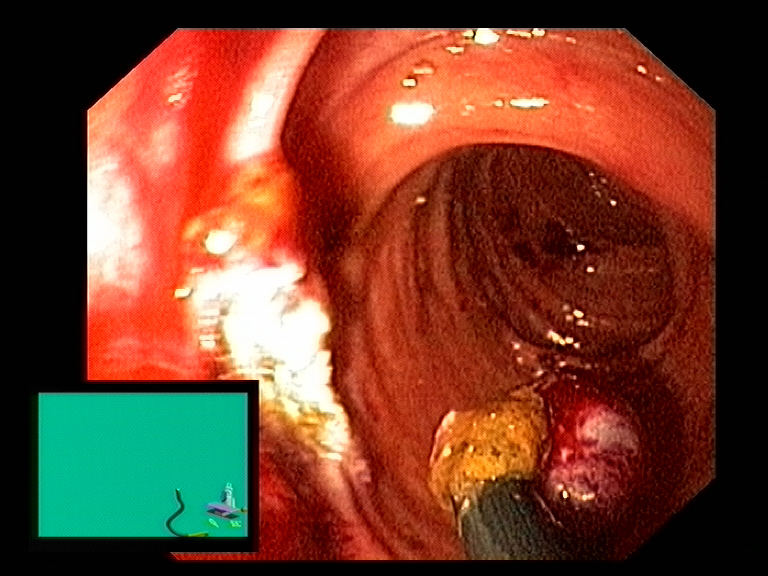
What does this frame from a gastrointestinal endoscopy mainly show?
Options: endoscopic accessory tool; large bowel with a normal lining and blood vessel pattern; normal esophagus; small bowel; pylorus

endoscopic accessory tool